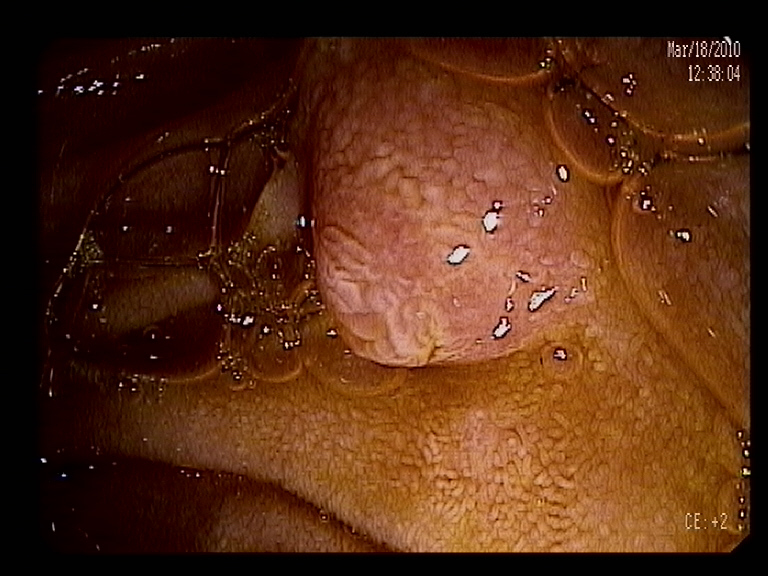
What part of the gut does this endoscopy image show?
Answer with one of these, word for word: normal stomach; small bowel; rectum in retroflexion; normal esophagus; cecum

small bowel